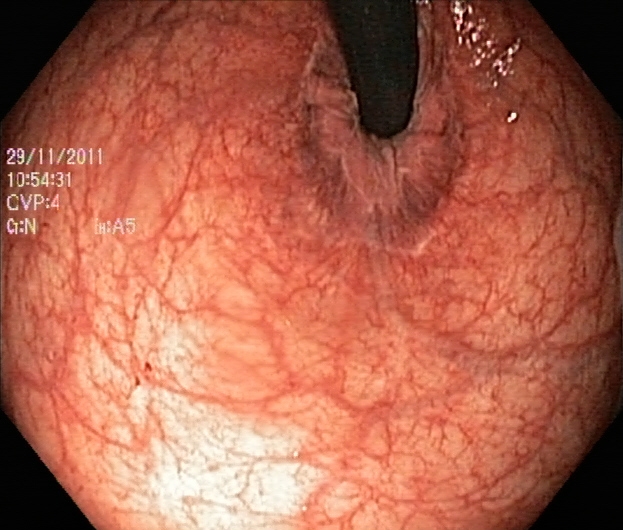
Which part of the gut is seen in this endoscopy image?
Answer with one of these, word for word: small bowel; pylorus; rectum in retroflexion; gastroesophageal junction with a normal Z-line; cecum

rectum in retroflexion